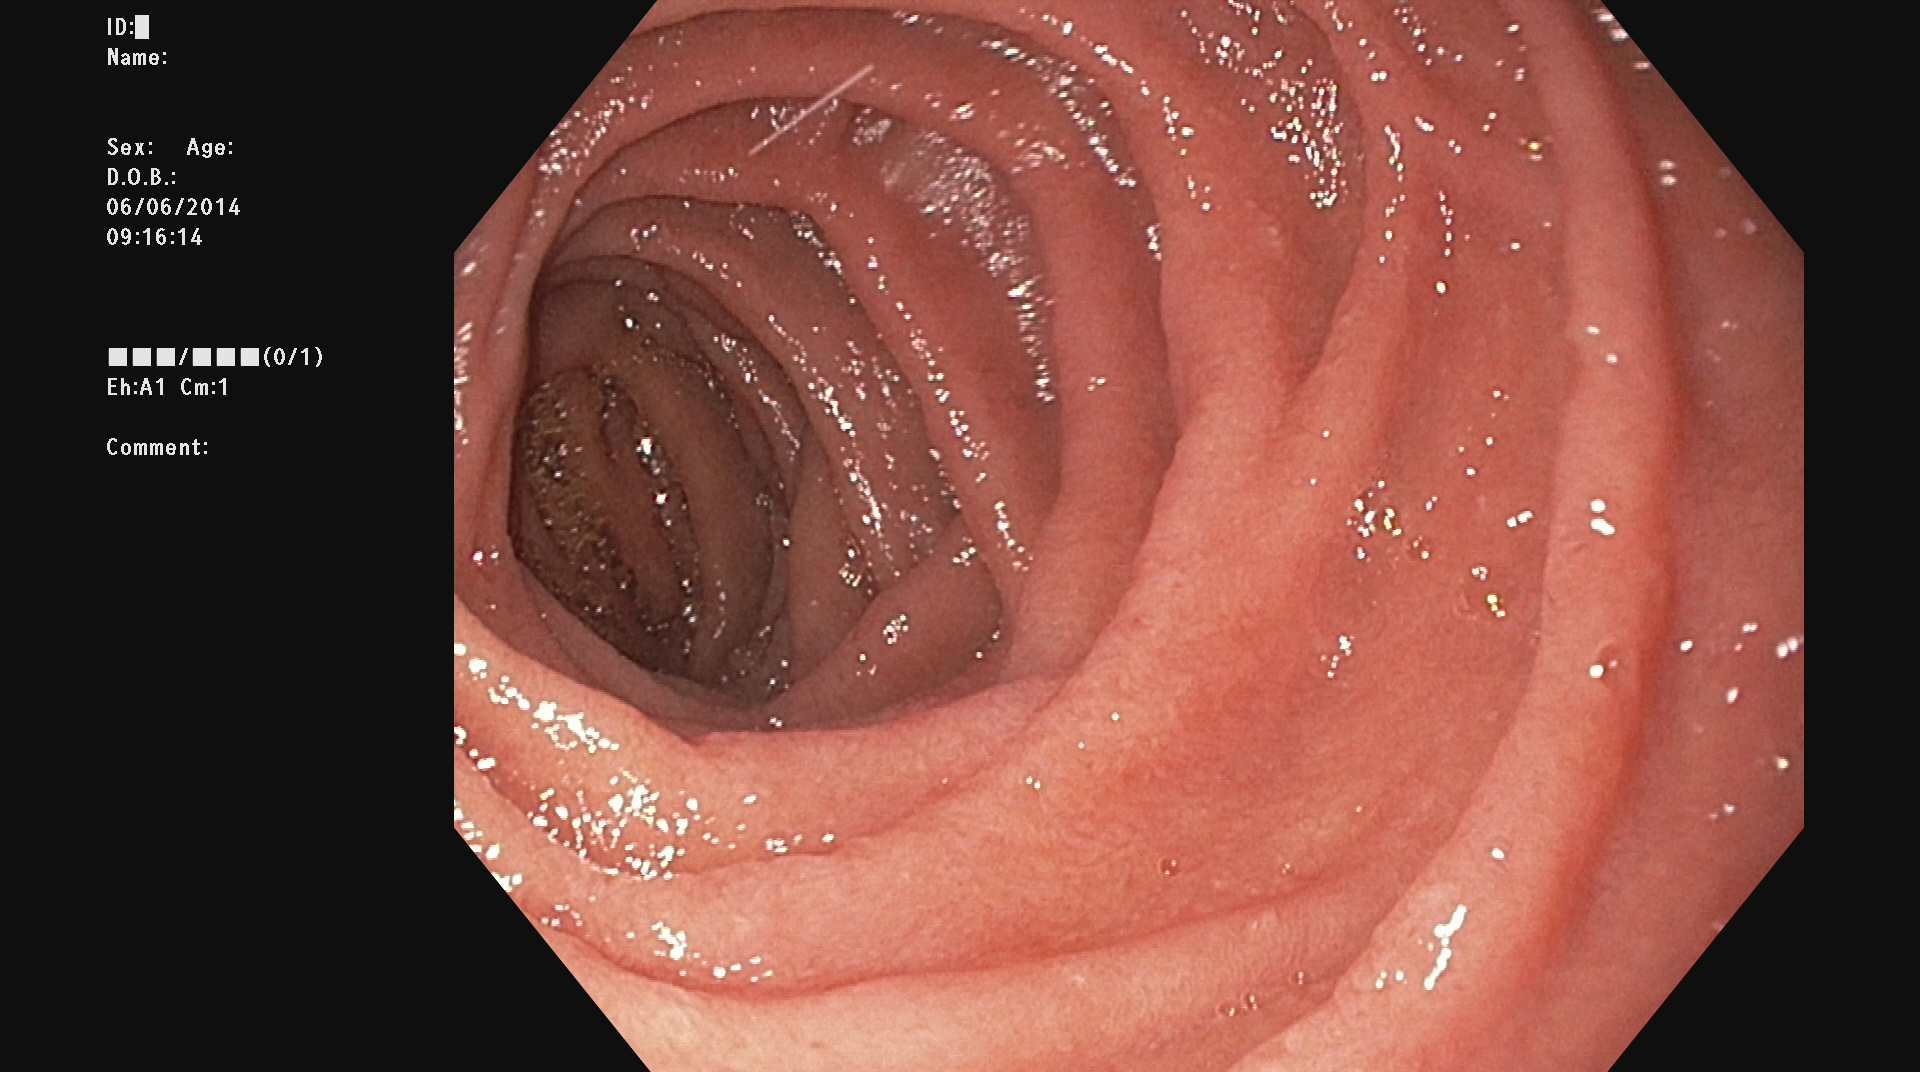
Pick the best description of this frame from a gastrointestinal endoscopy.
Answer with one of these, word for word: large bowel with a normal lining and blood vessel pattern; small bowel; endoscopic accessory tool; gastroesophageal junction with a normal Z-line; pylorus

small bowel